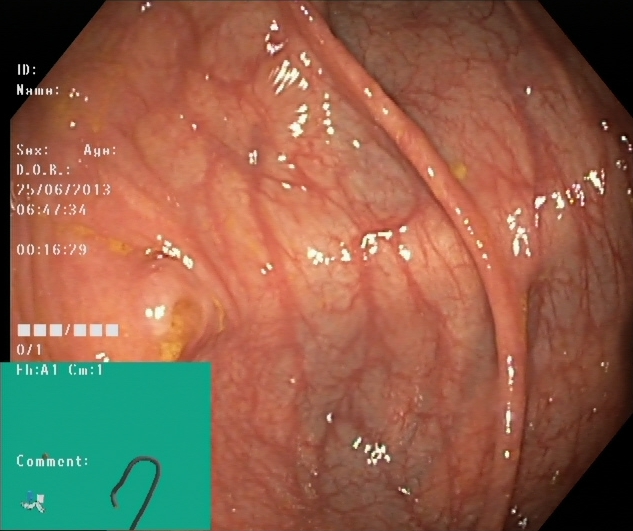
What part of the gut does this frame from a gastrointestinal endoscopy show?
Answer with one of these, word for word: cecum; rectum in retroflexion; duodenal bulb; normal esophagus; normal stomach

cecum